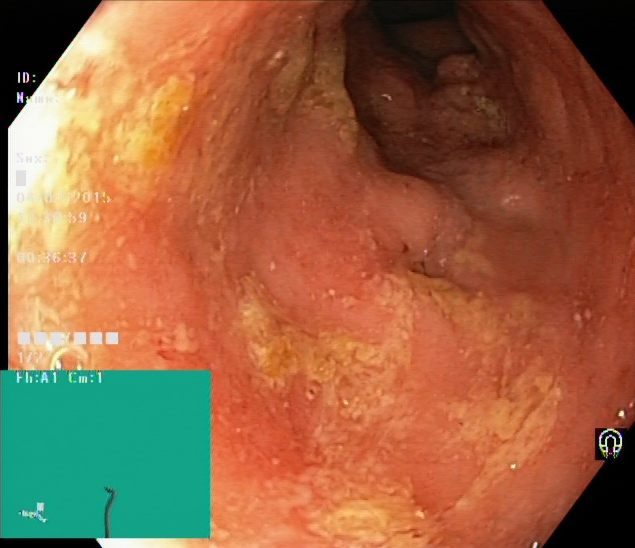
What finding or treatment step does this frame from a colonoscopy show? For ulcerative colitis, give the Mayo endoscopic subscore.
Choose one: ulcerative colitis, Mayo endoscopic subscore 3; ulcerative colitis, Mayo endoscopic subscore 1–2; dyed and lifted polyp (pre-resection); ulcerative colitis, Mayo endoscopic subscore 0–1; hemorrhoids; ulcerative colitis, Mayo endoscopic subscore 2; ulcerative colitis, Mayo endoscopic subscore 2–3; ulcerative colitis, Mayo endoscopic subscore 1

ulcerative colitis, Mayo endoscopic subscore 1